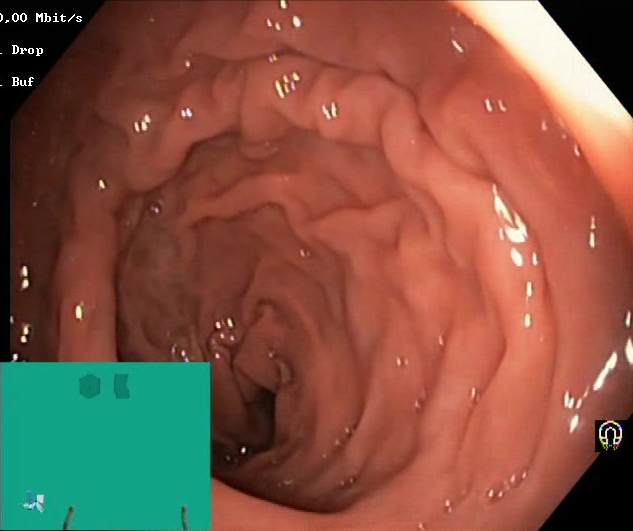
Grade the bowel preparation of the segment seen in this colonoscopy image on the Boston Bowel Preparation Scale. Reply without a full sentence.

Boston Bowel Preparation Scale score 2–3 (adequate preparation)